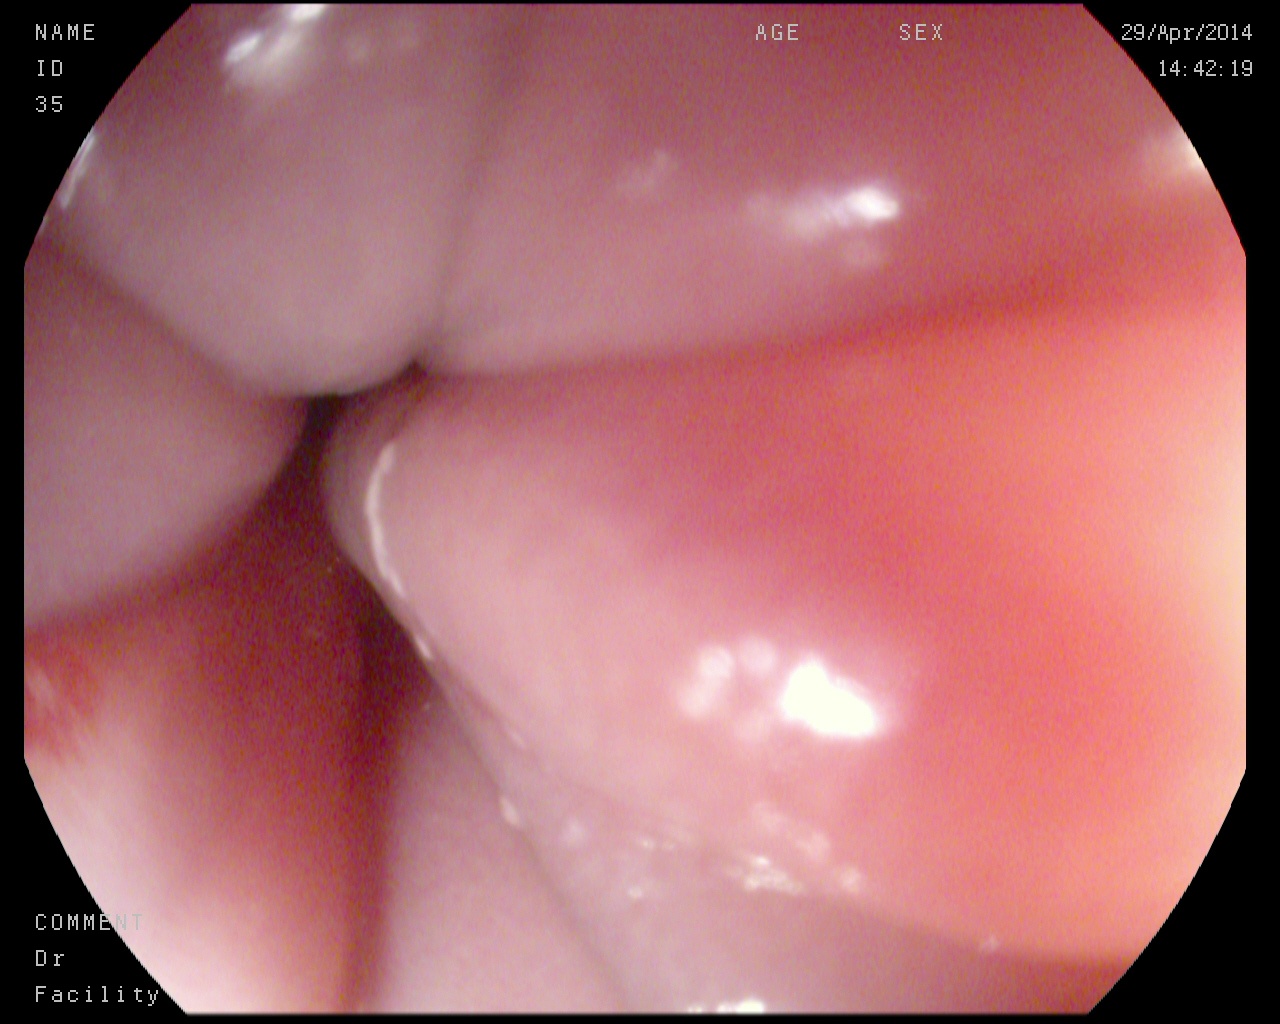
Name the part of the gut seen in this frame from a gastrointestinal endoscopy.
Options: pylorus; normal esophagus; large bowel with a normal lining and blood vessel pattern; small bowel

normal esophagus